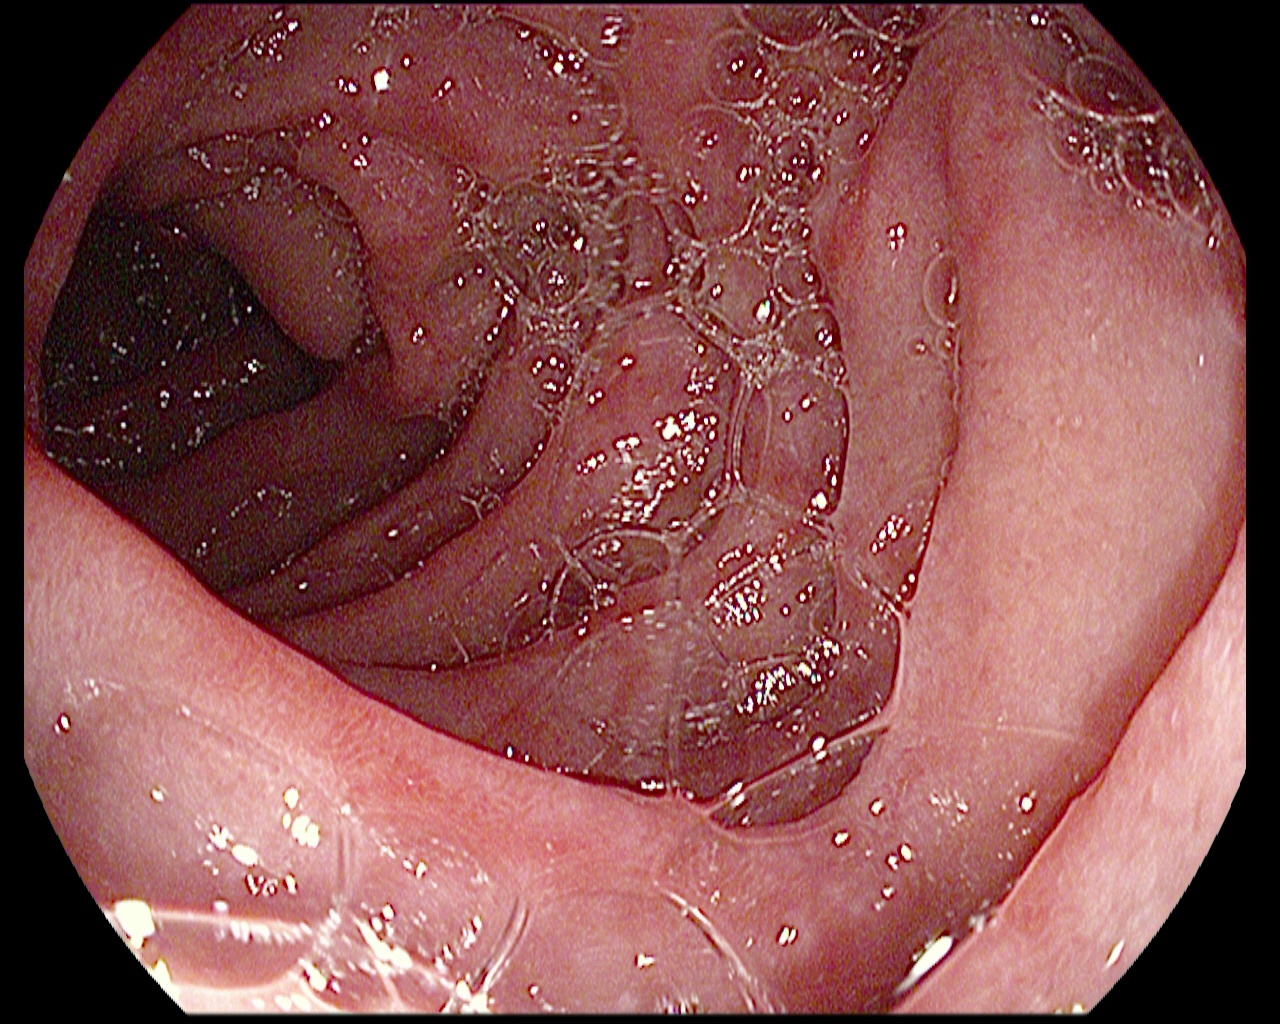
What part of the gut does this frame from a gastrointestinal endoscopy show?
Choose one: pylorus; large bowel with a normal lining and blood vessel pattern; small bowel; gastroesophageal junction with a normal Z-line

small bowel